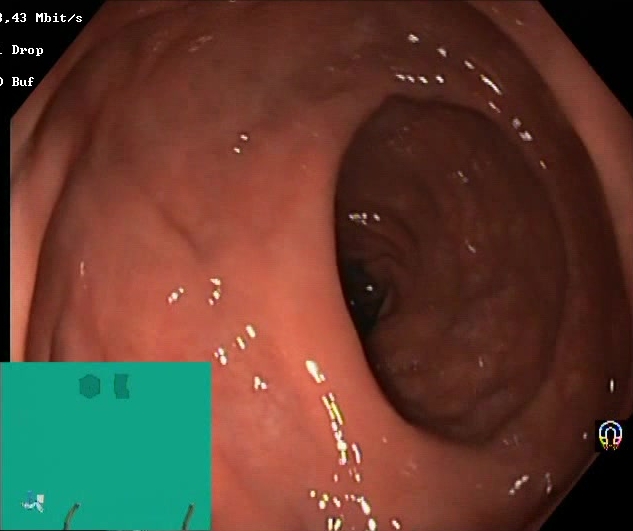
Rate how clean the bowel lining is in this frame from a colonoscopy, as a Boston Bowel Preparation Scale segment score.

Boston Bowel Preparation Scale score 2–3 (adequate preparation)